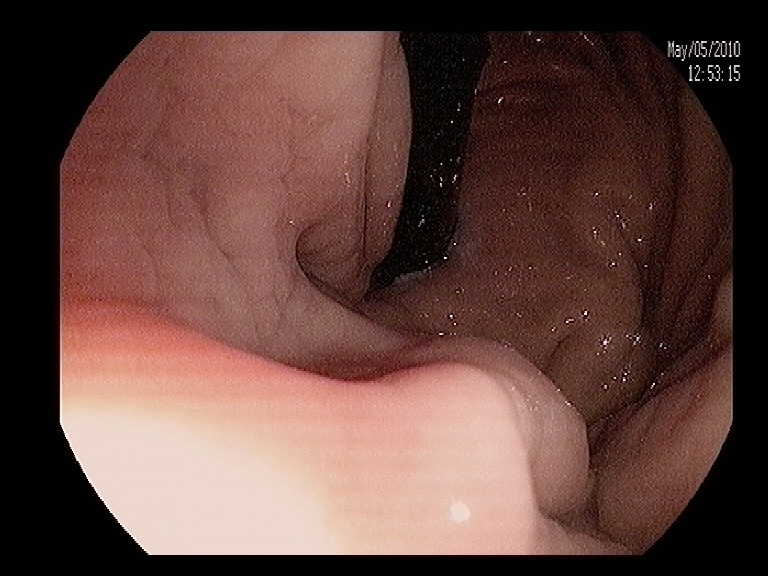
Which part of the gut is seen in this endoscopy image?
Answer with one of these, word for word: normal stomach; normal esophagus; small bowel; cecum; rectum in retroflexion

normal stomach